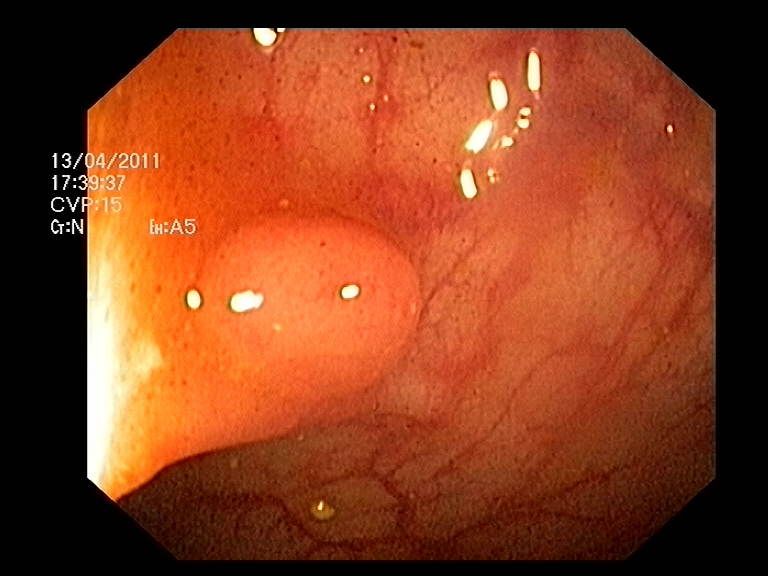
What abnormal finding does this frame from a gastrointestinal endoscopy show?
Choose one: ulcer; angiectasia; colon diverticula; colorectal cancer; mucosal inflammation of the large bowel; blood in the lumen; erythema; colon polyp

colon polyp